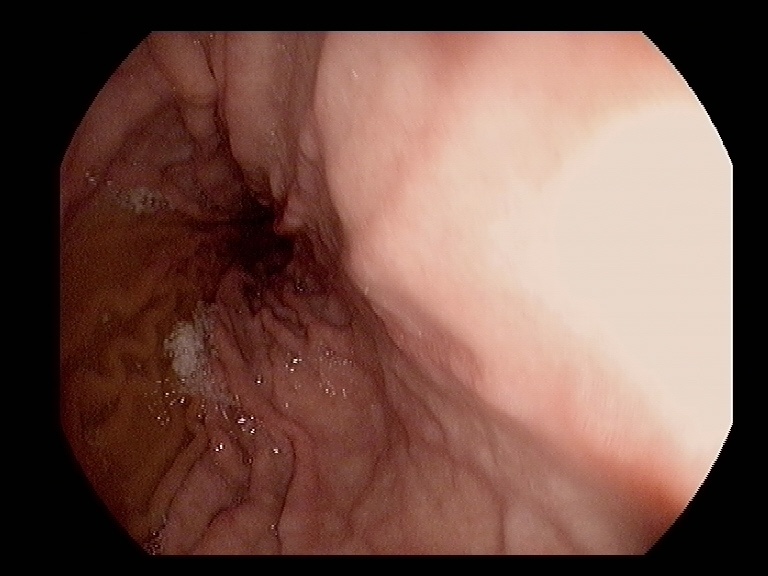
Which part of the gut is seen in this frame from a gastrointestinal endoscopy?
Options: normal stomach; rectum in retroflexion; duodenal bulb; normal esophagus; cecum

normal stomach